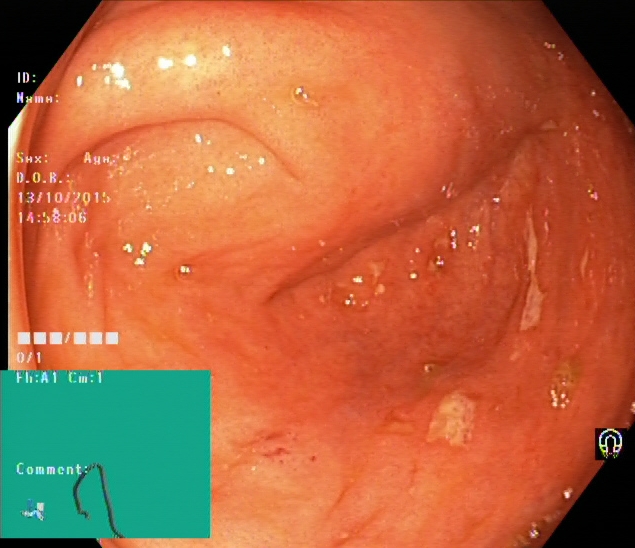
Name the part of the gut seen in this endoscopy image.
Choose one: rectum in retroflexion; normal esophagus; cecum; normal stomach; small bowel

cecum